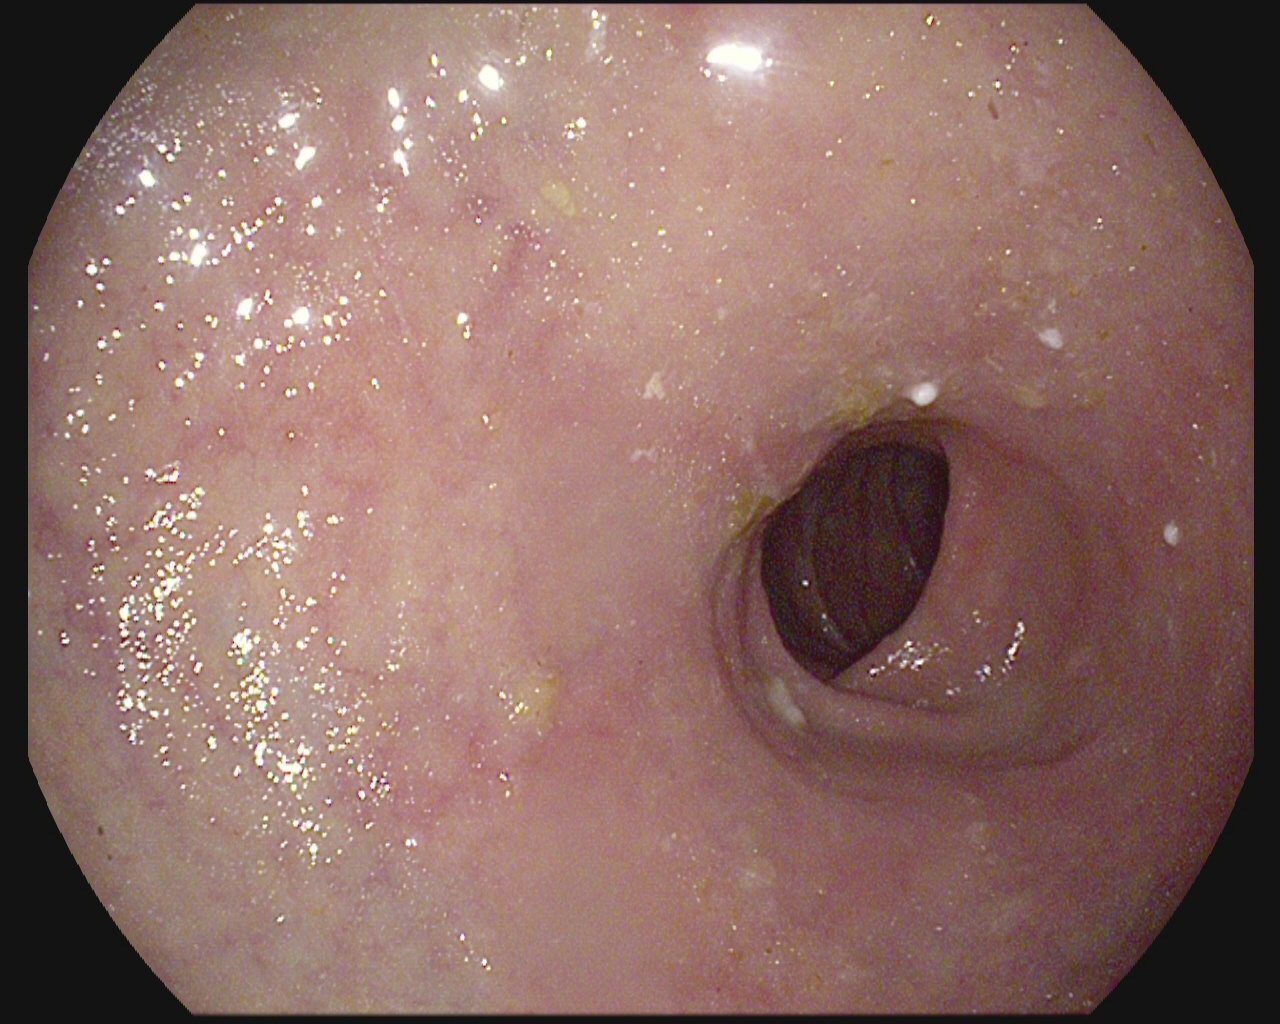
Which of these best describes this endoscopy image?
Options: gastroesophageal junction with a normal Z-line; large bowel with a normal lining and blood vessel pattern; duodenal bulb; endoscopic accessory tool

duodenal bulb